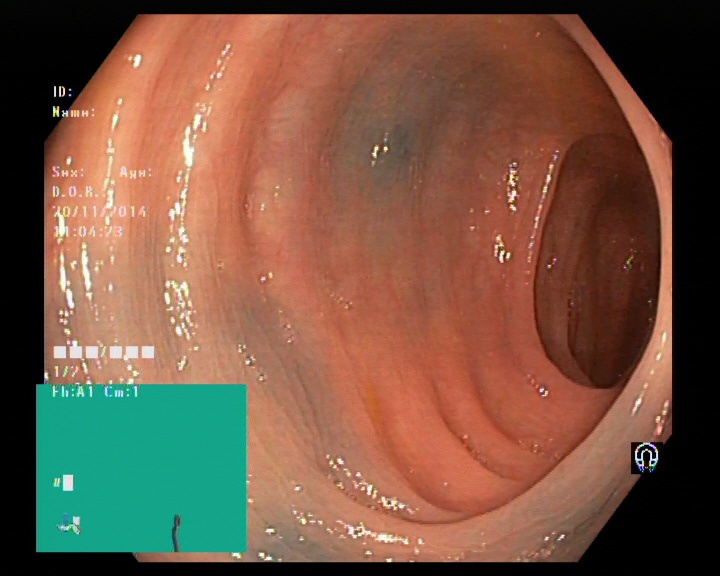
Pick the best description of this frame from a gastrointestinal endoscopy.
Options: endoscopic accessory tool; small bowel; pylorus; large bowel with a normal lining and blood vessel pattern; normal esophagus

large bowel with a normal lining and blood vessel pattern